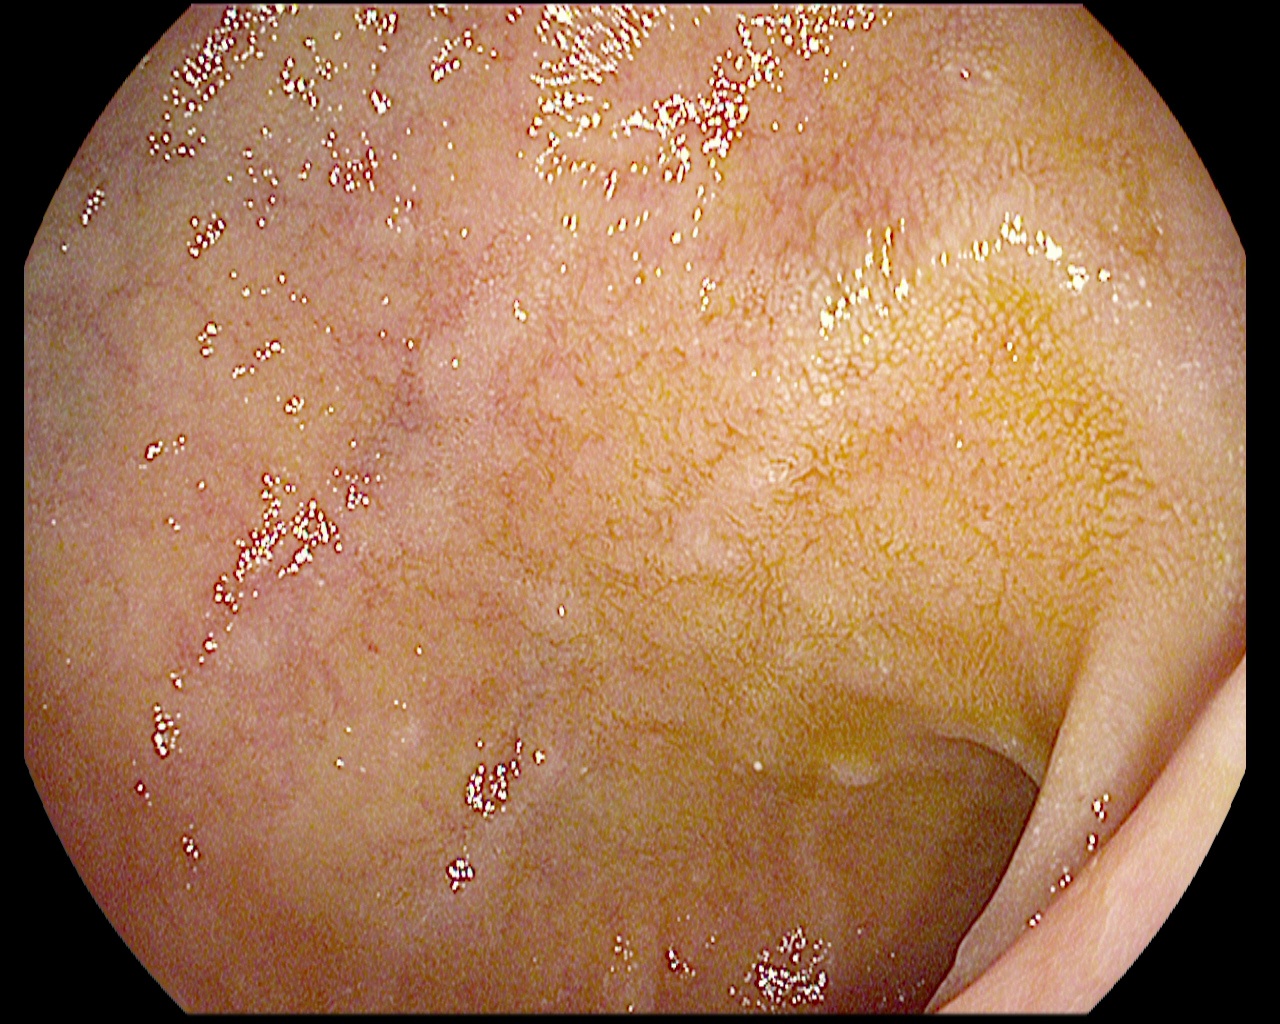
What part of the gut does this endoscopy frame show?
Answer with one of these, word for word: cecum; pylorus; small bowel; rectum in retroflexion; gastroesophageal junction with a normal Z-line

small bowel